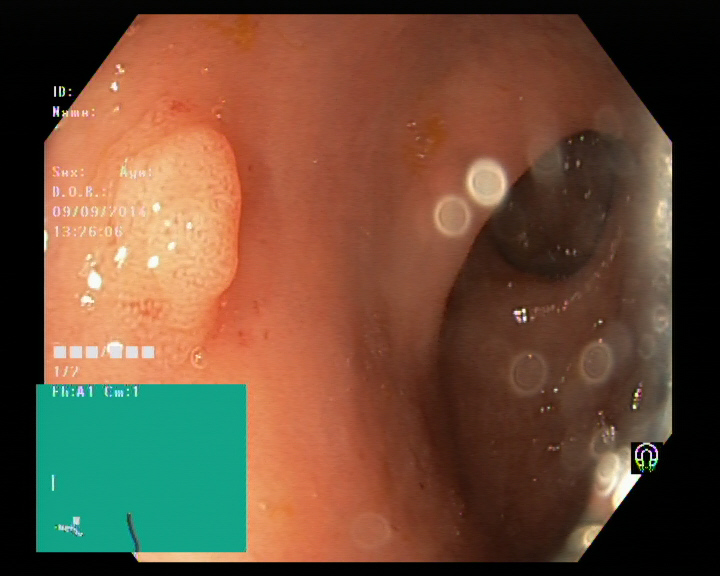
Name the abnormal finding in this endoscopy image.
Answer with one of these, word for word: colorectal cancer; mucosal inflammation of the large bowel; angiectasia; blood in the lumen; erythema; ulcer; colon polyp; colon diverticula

colon polyp